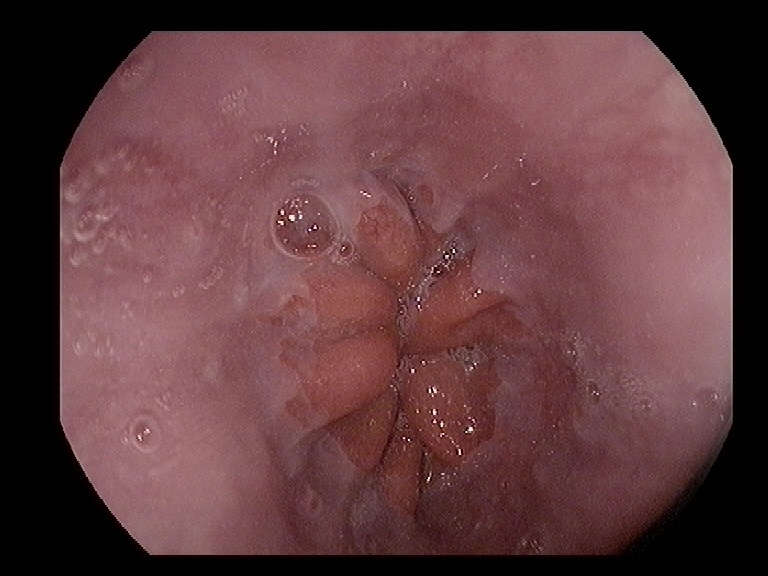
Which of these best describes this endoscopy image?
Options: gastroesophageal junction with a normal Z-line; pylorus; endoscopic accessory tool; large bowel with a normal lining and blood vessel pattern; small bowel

gastroesophageal junction with a normal Z-line